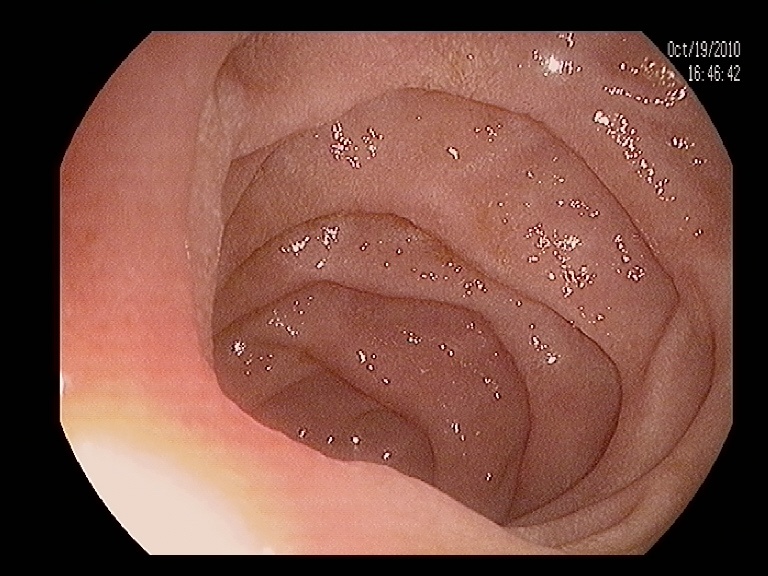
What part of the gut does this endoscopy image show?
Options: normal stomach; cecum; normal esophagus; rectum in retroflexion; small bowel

small bowel